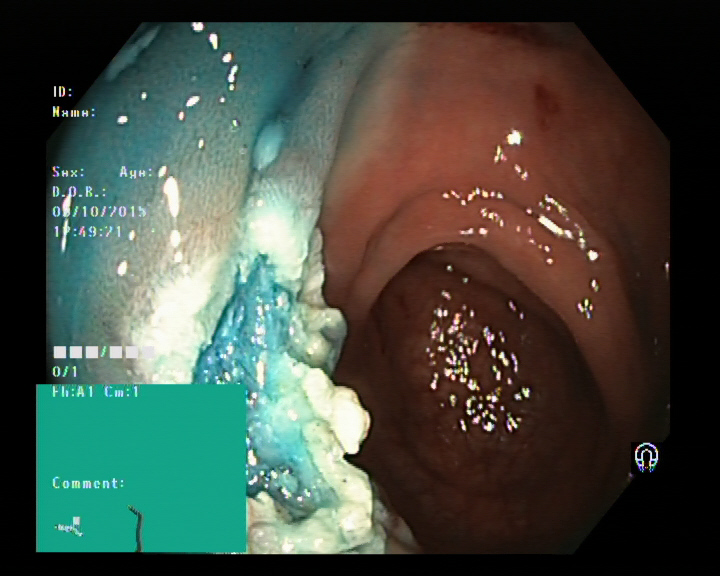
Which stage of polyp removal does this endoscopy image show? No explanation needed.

dyed resection margin (post-polypectomy)